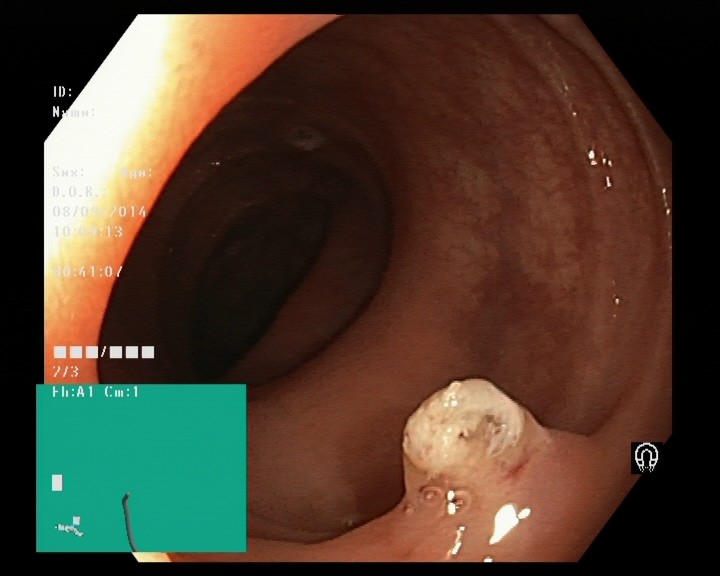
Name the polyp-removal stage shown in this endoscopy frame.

undyed resection margin (post-polypectomy)